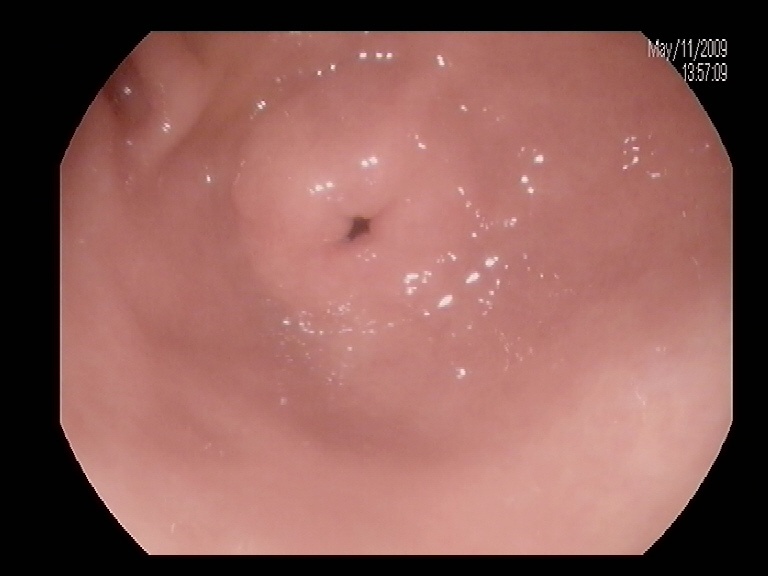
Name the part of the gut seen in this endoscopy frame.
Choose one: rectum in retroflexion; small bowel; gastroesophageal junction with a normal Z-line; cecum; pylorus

pylorus